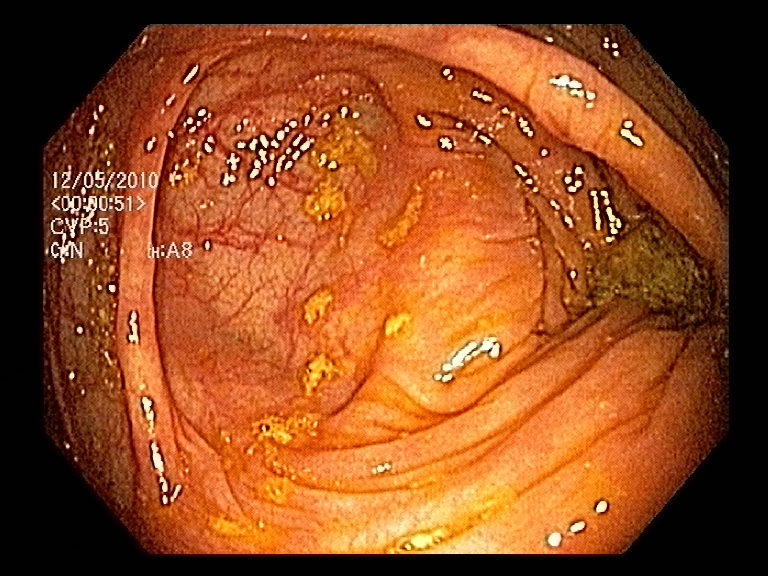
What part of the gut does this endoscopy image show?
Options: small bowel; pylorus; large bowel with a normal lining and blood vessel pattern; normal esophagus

large bowel with a normal lining and blood vessel pattern